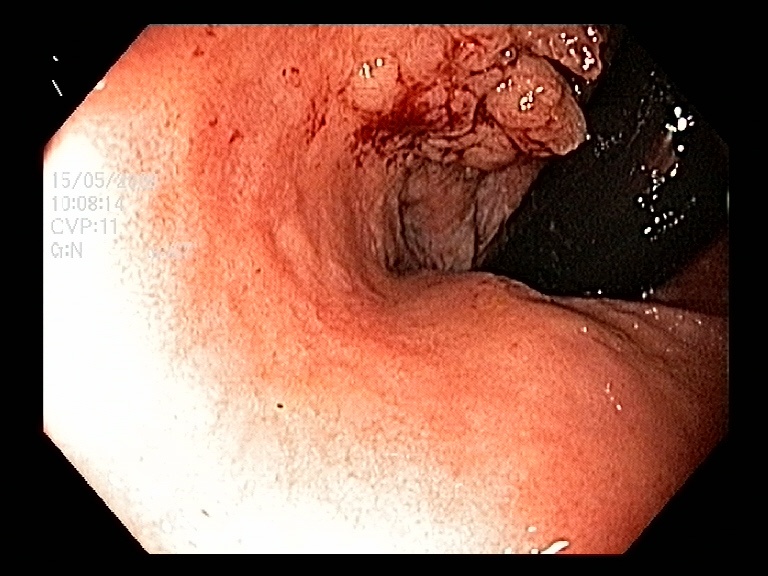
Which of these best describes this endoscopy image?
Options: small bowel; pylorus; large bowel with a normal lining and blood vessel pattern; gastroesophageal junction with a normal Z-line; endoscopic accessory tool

endoscopic accessory tool